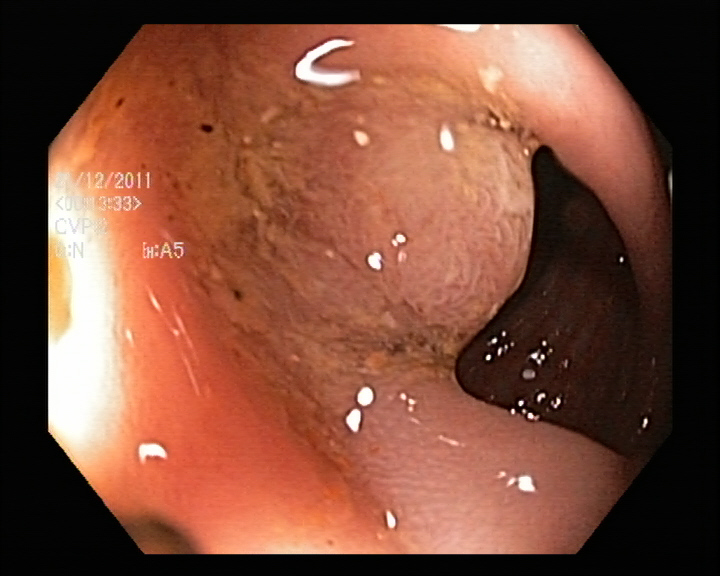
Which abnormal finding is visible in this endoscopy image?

colorectal cancer